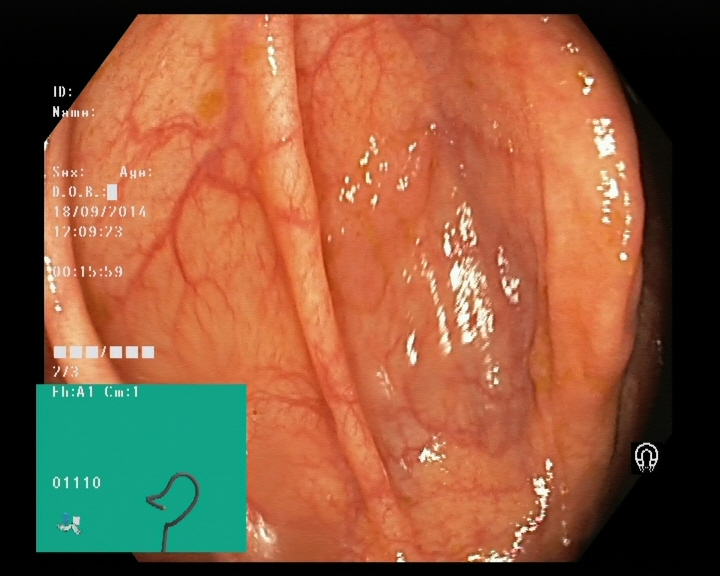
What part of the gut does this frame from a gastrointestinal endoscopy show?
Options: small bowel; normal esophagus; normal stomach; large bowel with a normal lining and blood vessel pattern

large bowel with a normal lining and blood vessel pattern